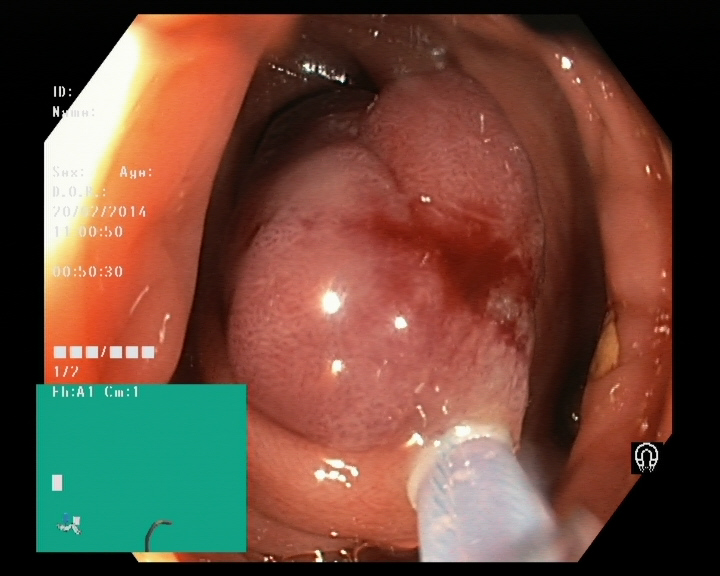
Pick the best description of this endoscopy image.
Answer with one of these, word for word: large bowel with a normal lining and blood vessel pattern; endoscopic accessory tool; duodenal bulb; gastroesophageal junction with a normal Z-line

endoscopic accessory tool